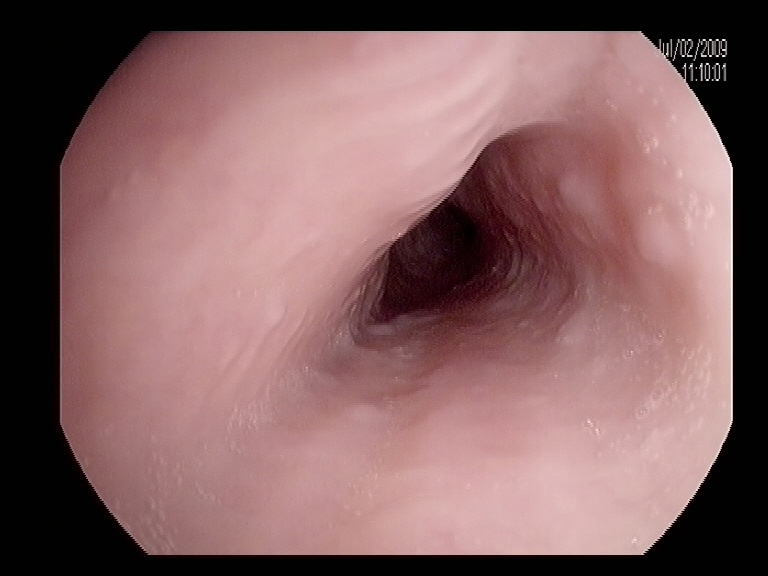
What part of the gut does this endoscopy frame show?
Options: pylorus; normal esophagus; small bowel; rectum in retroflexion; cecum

normal esophagus